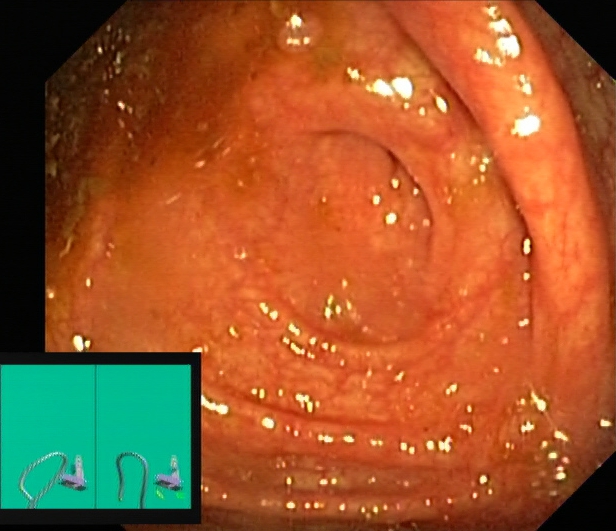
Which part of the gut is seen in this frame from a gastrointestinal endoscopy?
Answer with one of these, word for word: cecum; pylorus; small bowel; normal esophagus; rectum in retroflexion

cecum